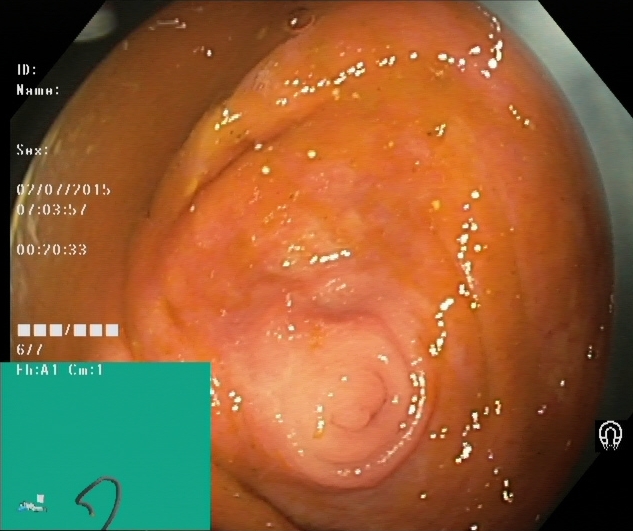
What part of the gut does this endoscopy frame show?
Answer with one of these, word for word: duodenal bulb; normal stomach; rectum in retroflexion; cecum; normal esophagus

cecum